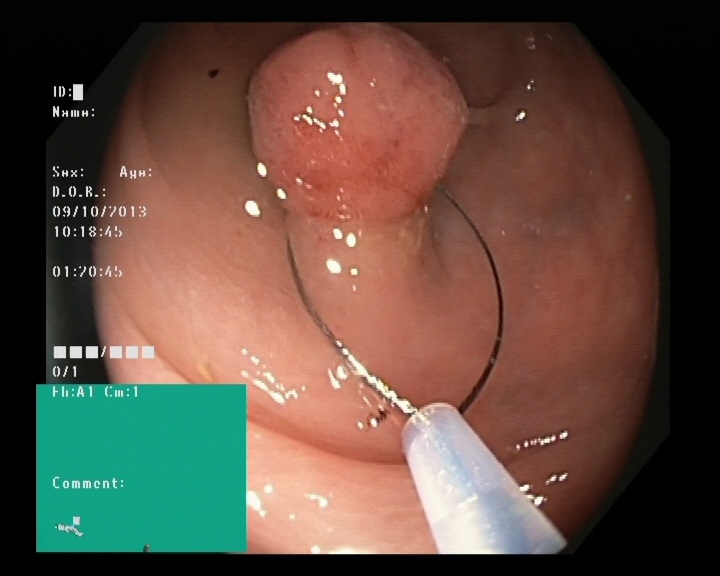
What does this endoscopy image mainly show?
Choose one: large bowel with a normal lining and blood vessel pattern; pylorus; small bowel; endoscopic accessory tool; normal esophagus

endoscopic accessory tool